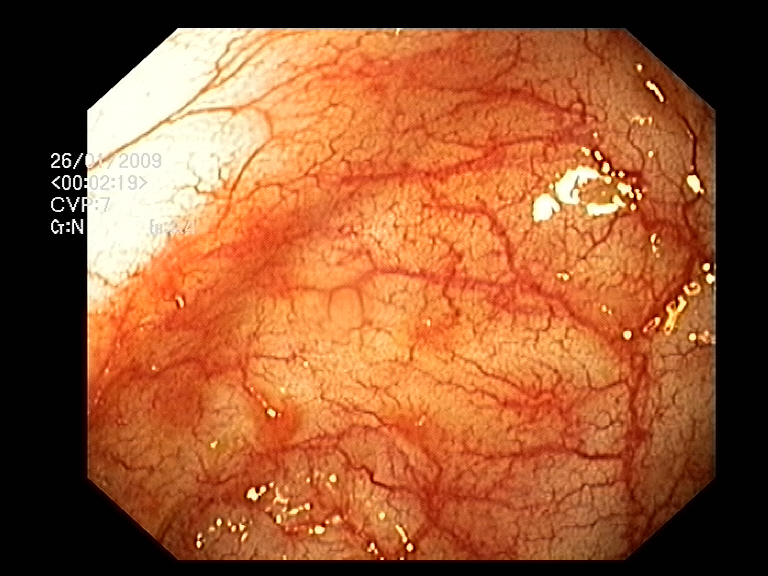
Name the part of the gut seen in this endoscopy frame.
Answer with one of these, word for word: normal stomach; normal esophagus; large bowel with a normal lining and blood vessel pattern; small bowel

large bowel with a normal lining and blood vessel pattern